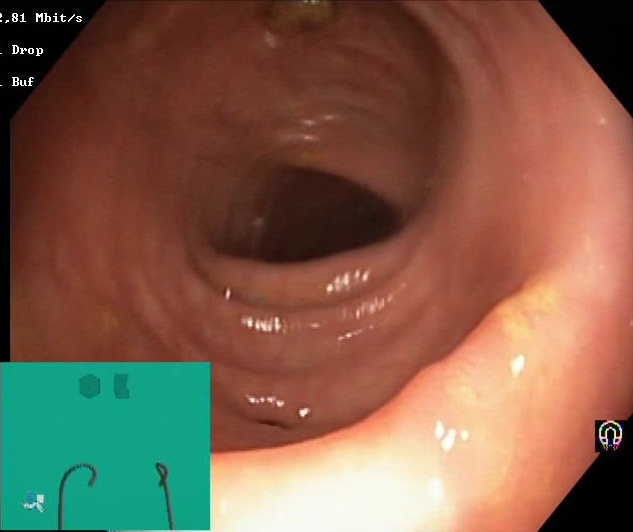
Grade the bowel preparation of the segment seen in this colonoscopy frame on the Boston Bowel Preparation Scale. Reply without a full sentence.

Boston Bowel Preparation Scale score 2–3 (adequate preparation)